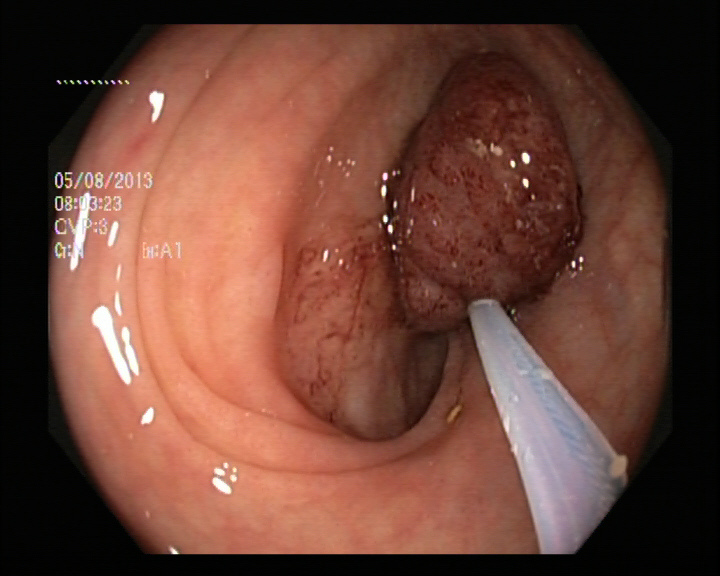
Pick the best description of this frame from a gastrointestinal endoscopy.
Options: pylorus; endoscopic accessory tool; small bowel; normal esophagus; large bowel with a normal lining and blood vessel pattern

endoscopic accessory tool